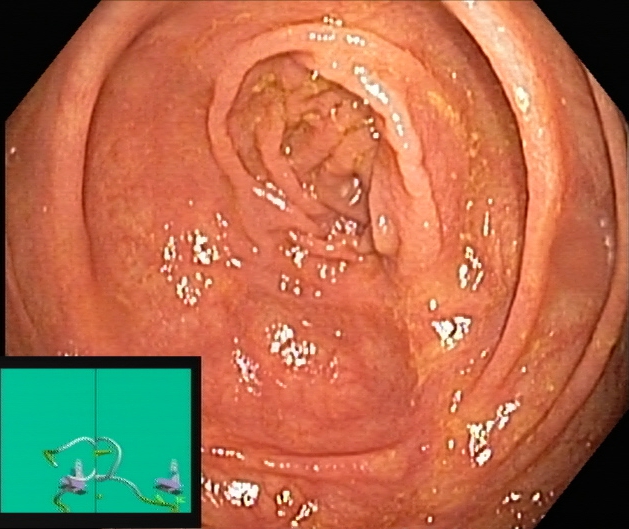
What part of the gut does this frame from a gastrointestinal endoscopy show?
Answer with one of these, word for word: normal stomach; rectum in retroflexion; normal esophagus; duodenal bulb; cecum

cecum